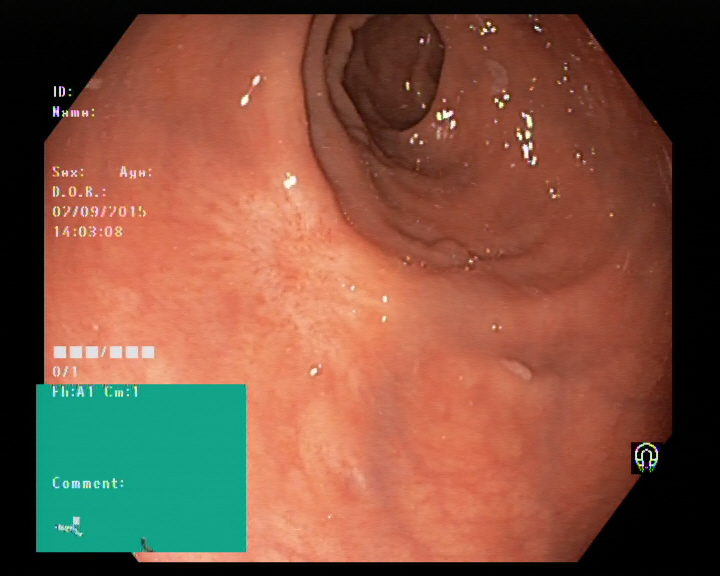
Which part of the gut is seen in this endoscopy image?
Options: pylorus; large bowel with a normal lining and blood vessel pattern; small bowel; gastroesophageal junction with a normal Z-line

large bowel with a normal lining and blood vessel pattern